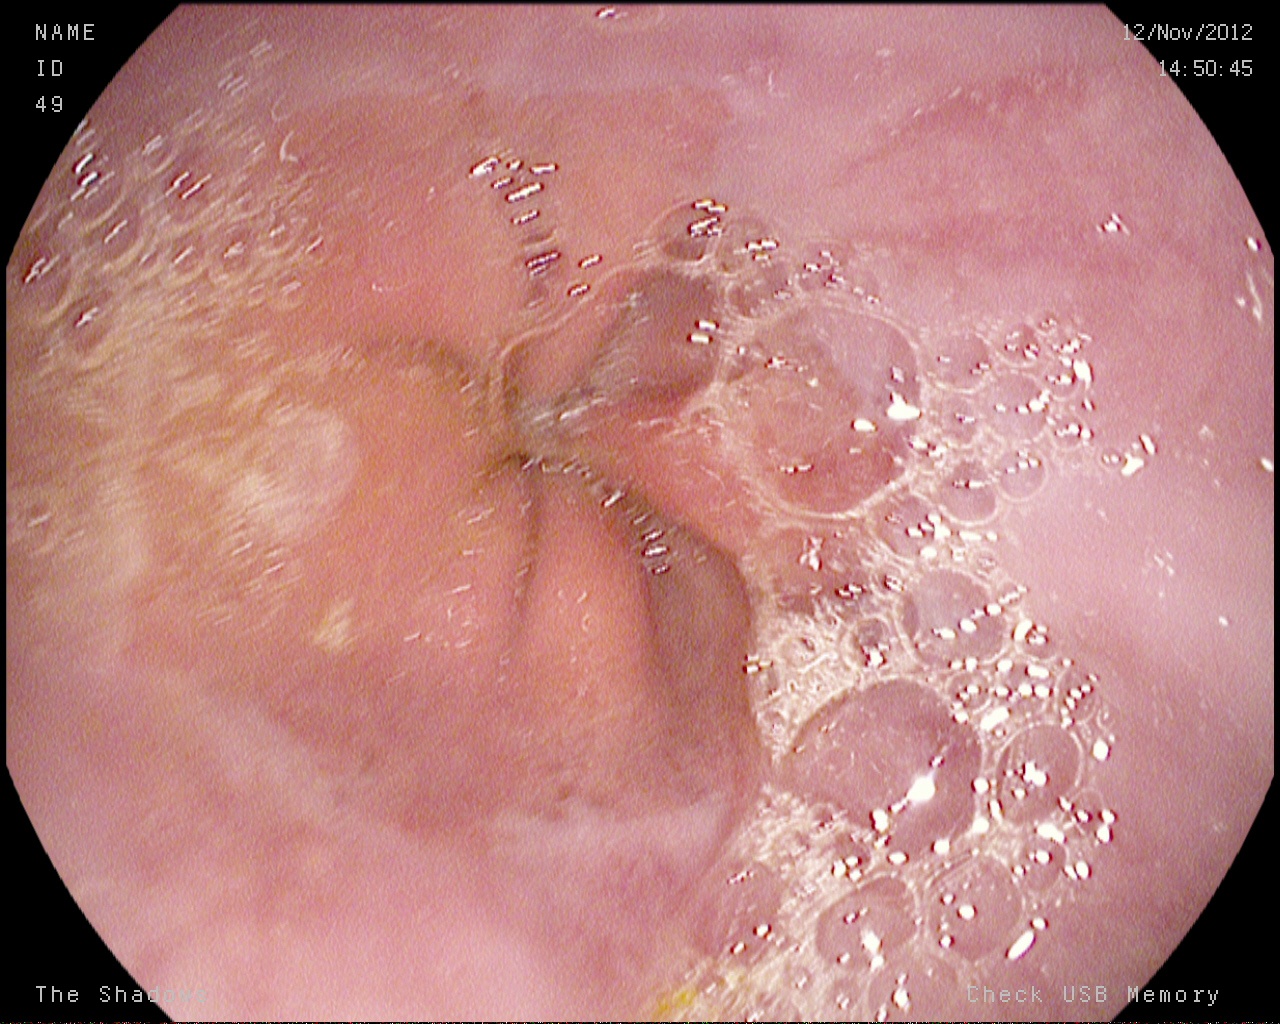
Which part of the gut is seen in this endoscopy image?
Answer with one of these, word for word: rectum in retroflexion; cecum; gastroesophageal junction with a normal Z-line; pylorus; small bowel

gastroesophageal junction with a normal Z-line